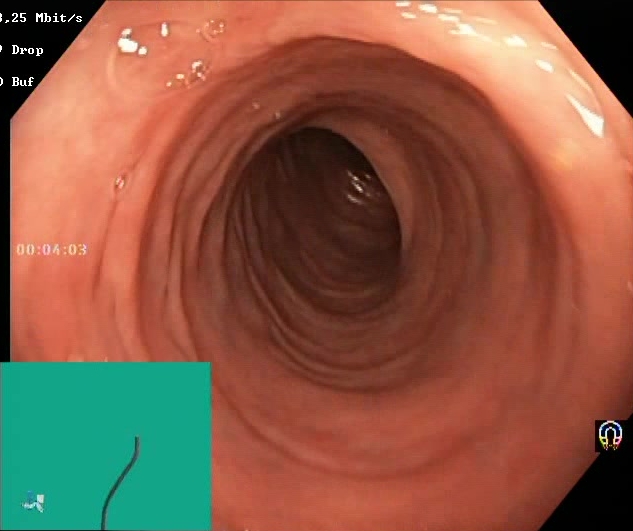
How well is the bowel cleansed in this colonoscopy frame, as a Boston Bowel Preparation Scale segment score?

Boston Bowel Preparation Scale score 2–3 (adequate preparation)